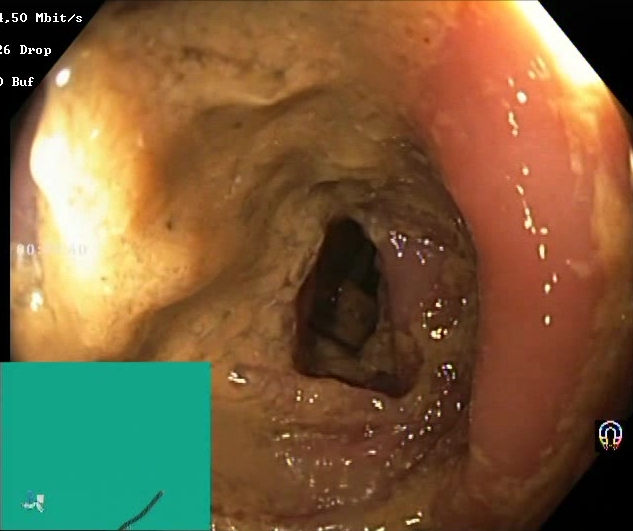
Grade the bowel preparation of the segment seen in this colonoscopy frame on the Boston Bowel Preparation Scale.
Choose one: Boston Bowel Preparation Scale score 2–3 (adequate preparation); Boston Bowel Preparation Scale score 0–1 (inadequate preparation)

Boston Bowel Preparation Scale score 0–1 (inadequate preparation)